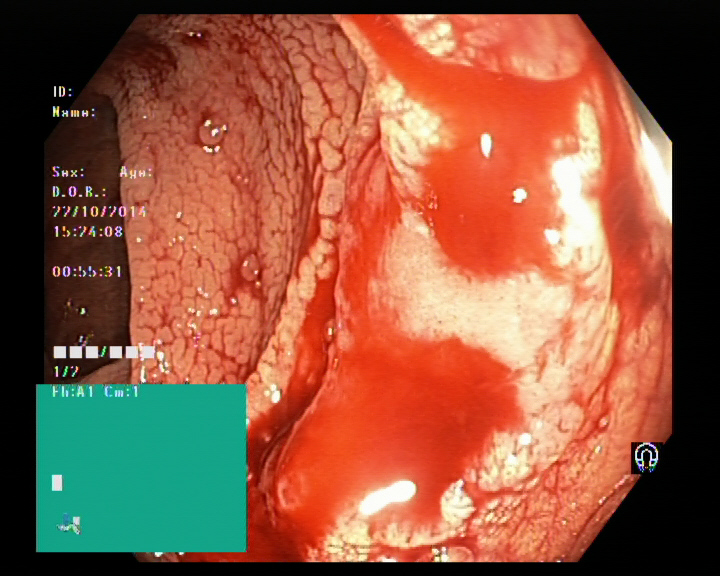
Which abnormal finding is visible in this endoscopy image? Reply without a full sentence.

blood in the lumen